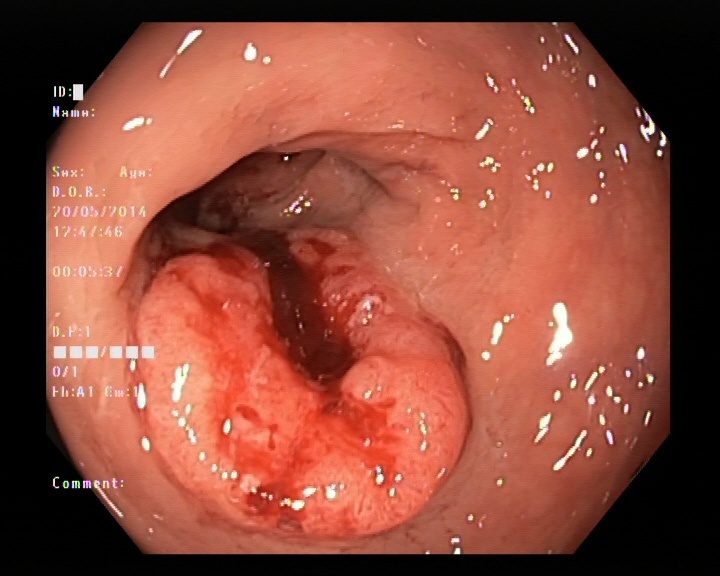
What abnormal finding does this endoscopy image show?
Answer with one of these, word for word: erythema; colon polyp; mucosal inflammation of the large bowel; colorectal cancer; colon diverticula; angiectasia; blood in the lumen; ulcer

colorectal cancer